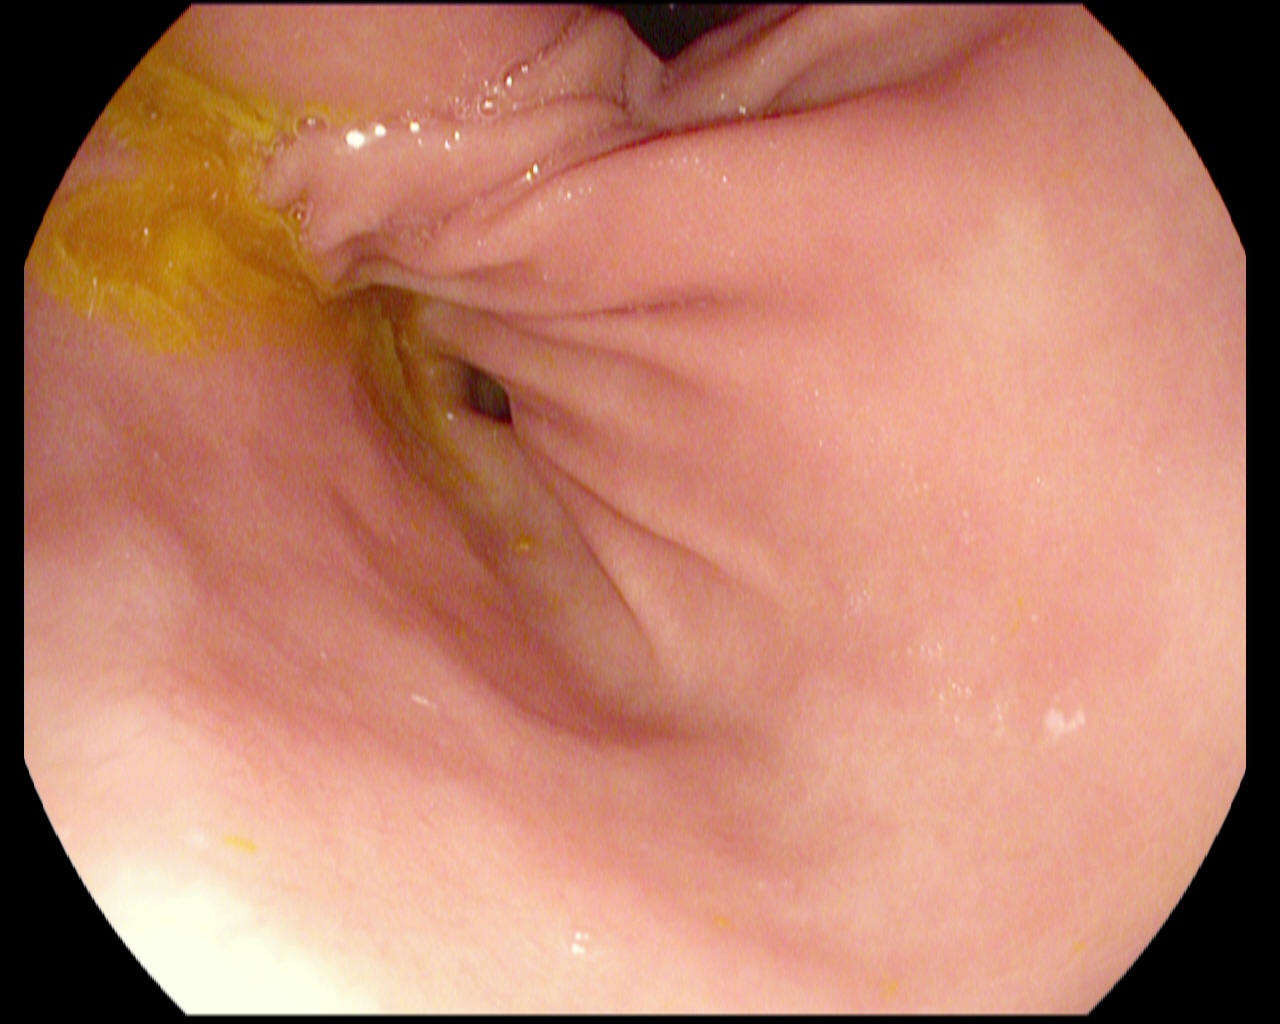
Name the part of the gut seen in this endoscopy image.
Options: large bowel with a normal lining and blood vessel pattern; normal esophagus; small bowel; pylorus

pylorus